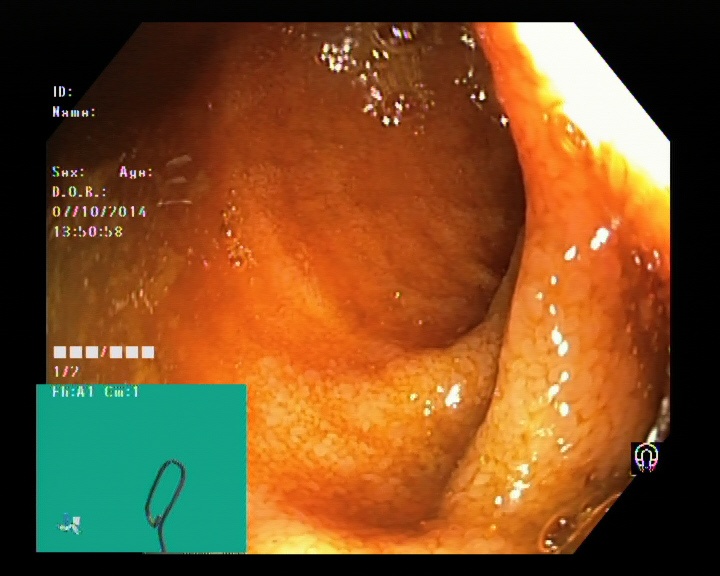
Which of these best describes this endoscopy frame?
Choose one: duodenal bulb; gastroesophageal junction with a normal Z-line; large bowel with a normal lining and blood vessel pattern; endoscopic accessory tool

large bowel with a normal lining and blood vessel pattern